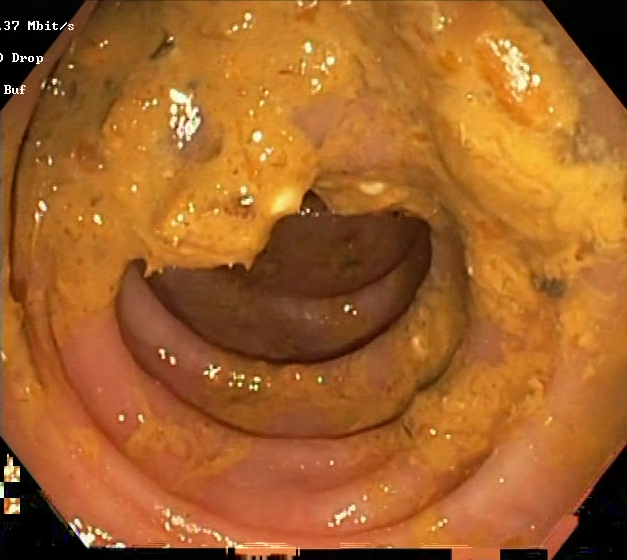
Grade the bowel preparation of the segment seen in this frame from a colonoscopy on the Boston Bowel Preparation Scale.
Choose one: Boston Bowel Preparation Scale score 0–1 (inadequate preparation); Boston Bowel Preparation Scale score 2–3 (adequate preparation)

Boston Bowel Preparation Scale score 0–1 (inadequate preparation)